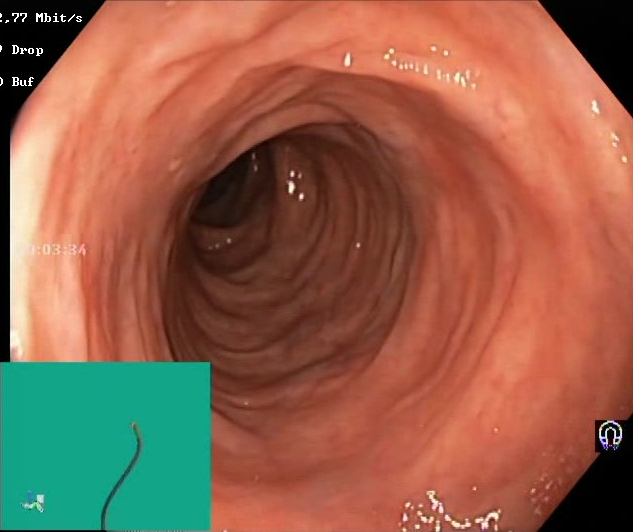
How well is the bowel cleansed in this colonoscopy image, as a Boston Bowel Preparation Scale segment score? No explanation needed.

Boston Bowel Preparation Scale score 2–3 (adequate preparation)